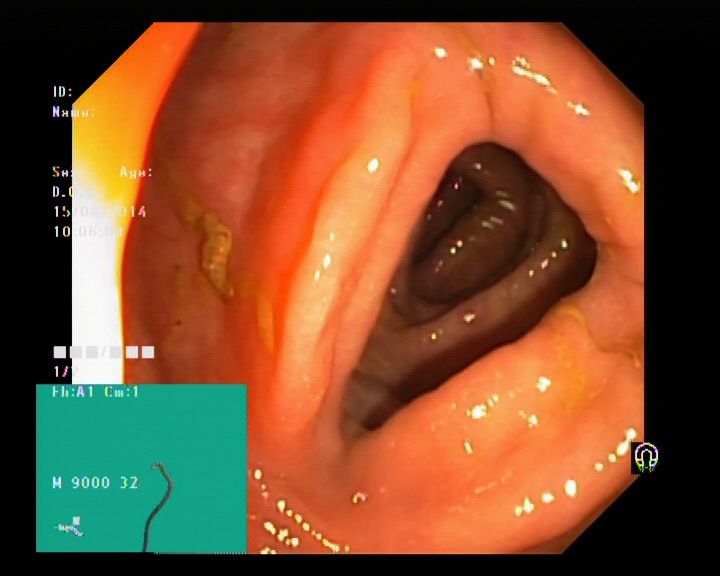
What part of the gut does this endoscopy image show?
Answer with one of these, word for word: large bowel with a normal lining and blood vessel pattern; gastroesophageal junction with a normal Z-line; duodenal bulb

large bowel with a normal lining and blood vessel pattern